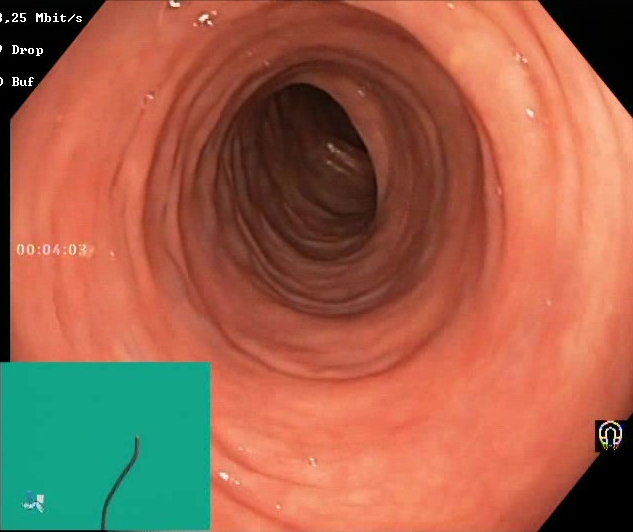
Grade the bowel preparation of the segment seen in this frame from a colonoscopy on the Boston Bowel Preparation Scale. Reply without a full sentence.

Boston Bowel Preparation Scale score 2–3 (adequate preparation)